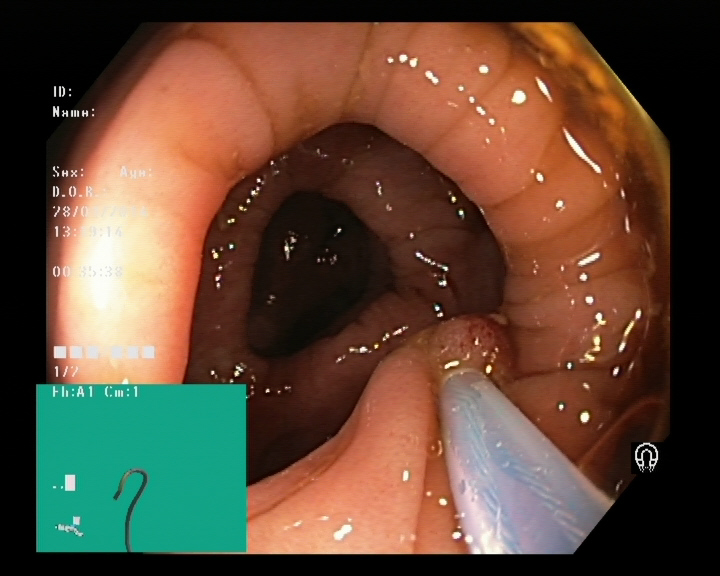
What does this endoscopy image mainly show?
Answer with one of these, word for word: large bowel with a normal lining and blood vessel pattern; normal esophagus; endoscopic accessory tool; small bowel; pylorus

endoscopic accessory tool